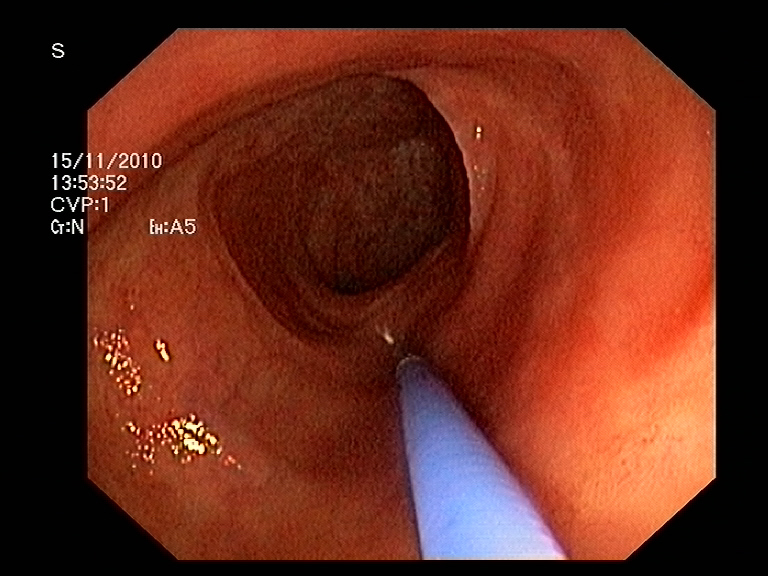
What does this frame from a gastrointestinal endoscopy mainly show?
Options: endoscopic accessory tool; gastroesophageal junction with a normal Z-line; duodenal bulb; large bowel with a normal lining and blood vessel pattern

endoscopic accessory tool